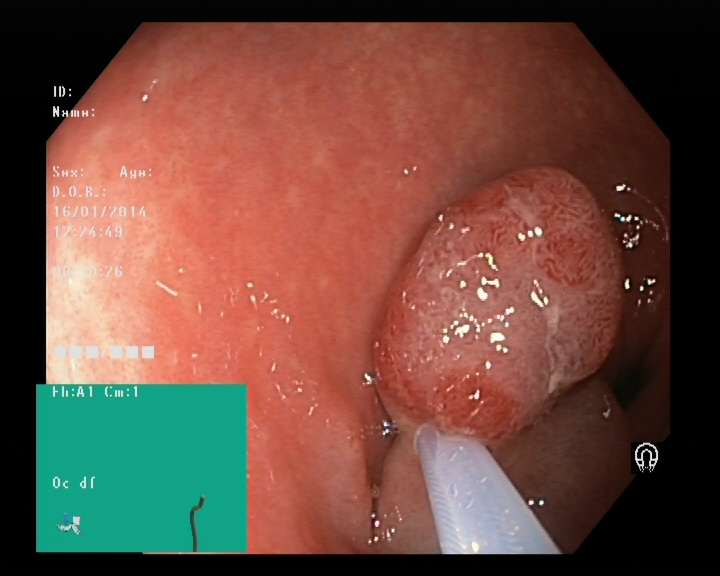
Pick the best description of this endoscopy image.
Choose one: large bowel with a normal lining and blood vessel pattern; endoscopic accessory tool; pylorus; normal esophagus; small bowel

endoscopic accessory tool